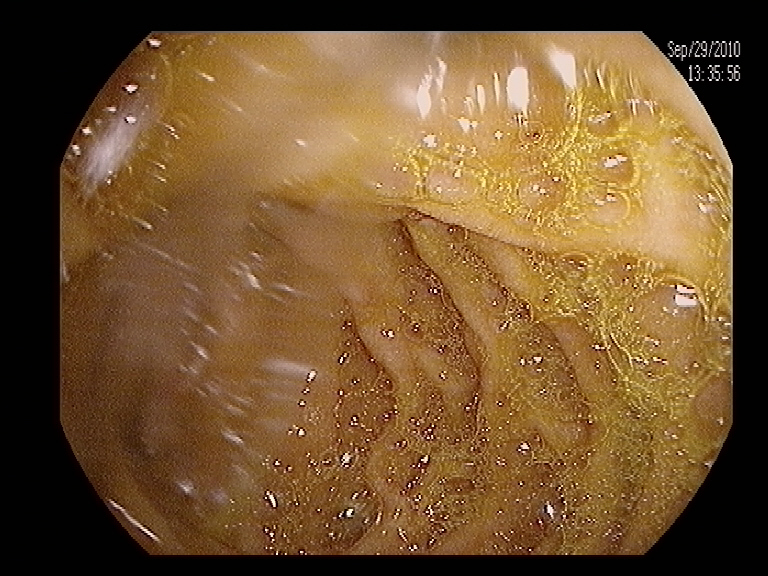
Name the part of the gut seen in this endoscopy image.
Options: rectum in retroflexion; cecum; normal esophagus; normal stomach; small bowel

small bowel